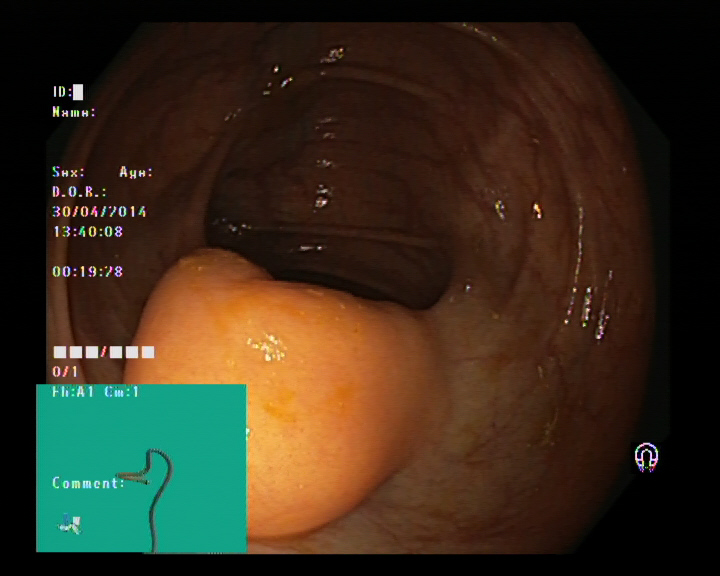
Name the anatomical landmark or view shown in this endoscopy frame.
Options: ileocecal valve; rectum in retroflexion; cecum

ileocecal valve